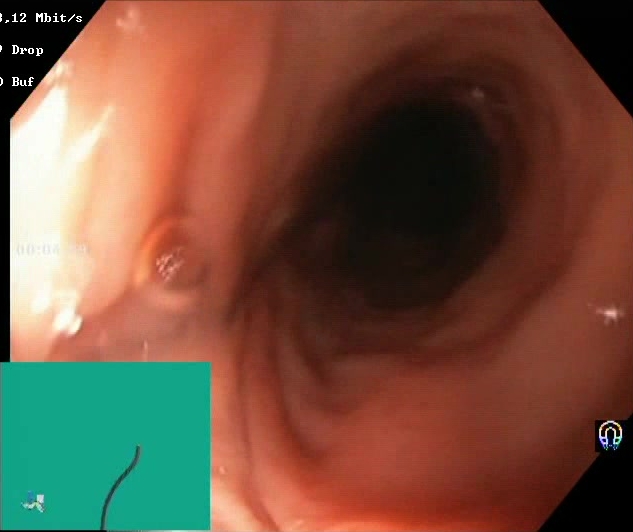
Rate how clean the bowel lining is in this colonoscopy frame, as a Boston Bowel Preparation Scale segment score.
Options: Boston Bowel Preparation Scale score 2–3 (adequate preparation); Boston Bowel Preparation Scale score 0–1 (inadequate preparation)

Boston Bowel Preparation Scale score 2–3 (adequate preparation)